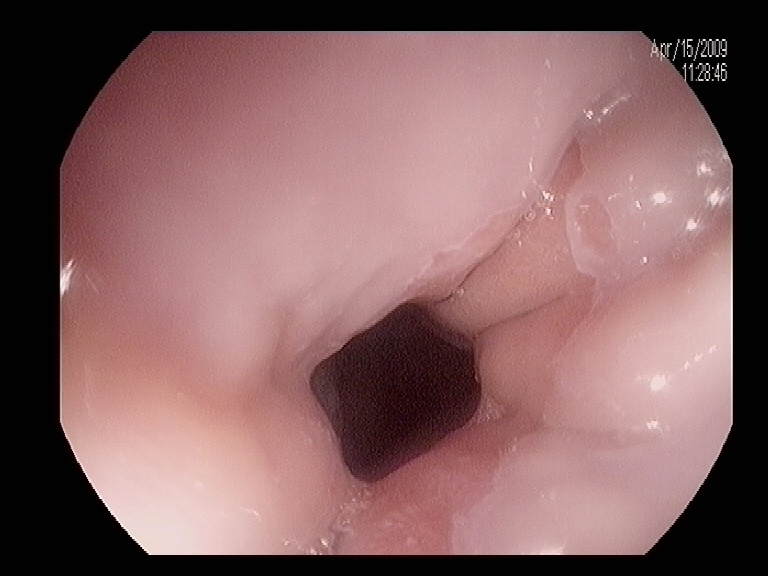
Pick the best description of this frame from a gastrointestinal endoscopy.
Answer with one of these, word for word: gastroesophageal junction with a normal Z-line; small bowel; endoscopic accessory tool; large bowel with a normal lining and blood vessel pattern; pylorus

gastroesophageal junction with a normal Z-line